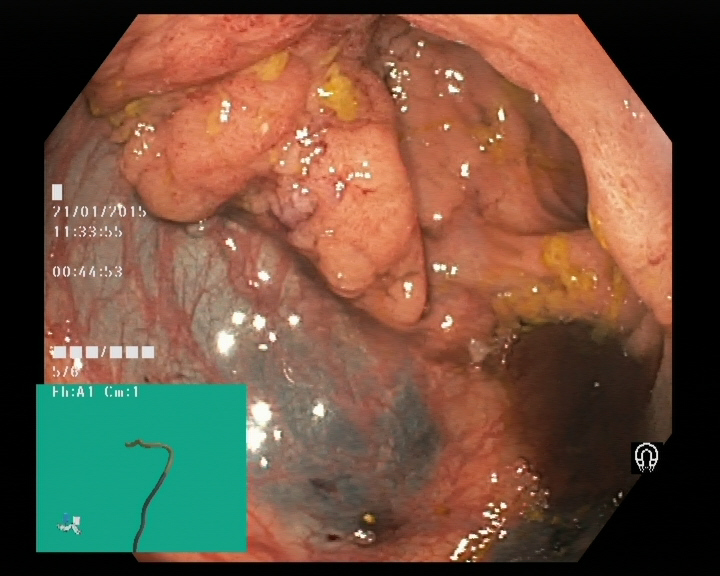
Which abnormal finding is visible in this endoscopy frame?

colon polyp